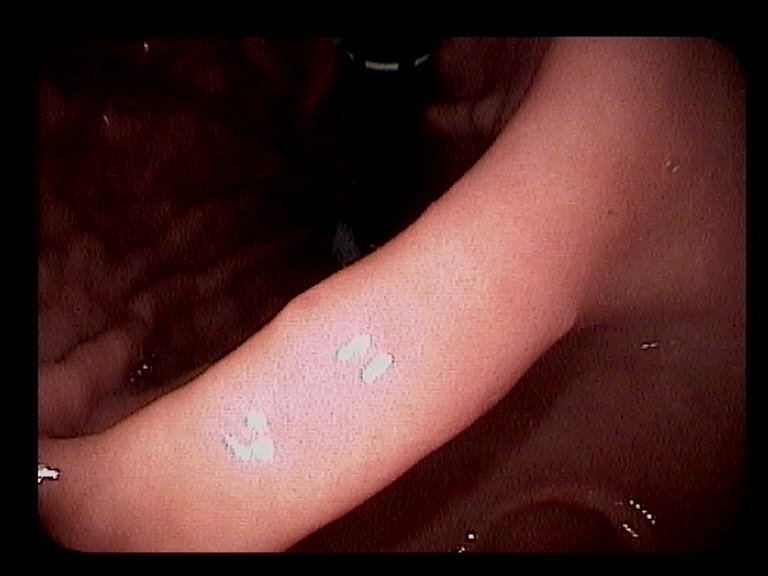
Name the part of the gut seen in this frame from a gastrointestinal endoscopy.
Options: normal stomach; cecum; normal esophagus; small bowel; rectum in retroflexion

normal stomach